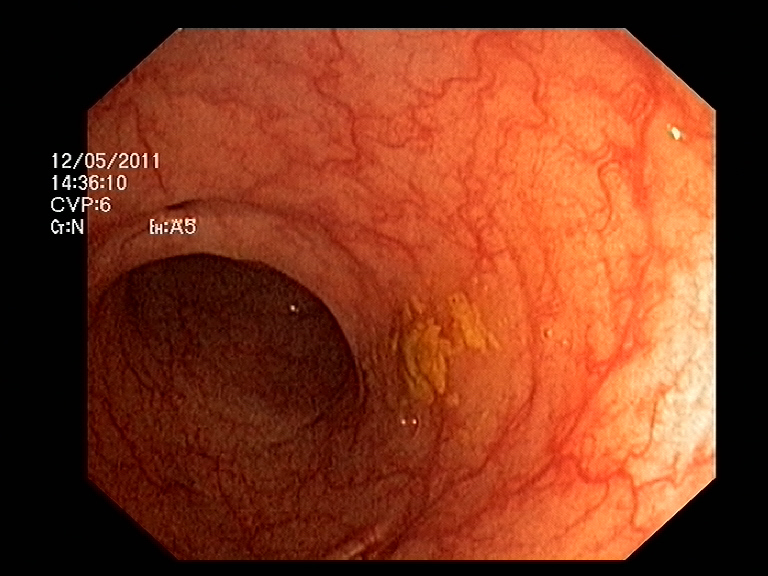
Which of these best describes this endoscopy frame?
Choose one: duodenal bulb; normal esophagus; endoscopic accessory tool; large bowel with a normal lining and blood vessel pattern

large bowel with a normal lining and blood vessel pattern